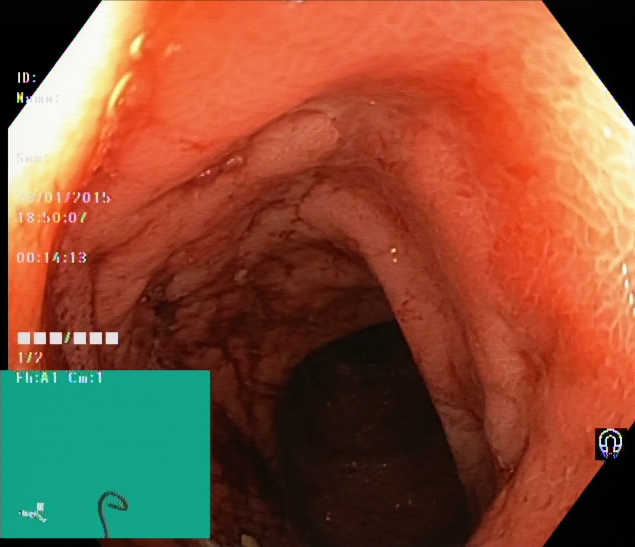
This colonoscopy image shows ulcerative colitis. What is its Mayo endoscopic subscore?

ulcerative colitis, Mayo endoscopic subscore 2